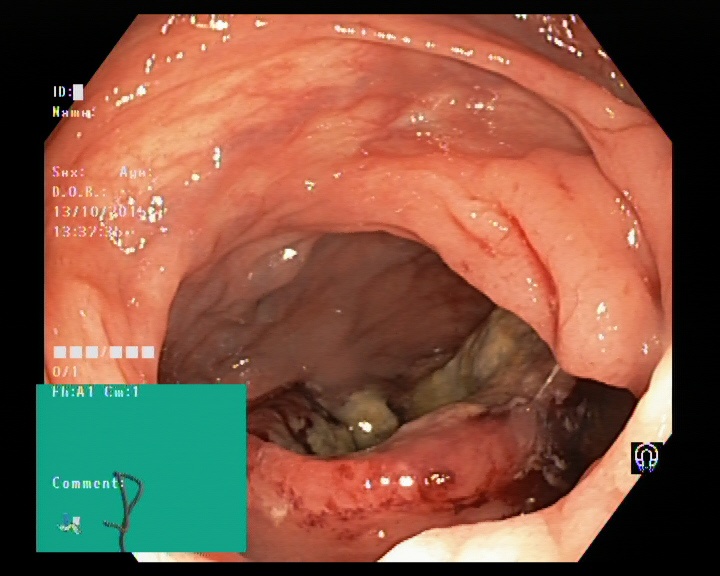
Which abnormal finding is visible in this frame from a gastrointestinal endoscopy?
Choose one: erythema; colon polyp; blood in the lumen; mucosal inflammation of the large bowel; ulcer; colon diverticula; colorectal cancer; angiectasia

colorectal cancer